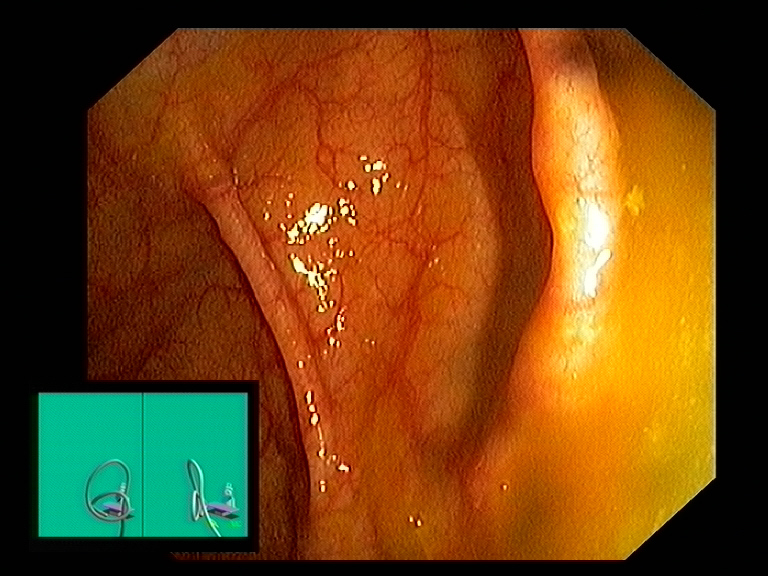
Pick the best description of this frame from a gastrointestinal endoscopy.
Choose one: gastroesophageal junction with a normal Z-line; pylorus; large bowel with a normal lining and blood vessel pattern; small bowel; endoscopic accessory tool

large bowel with a normal lining and blood vessel pattern